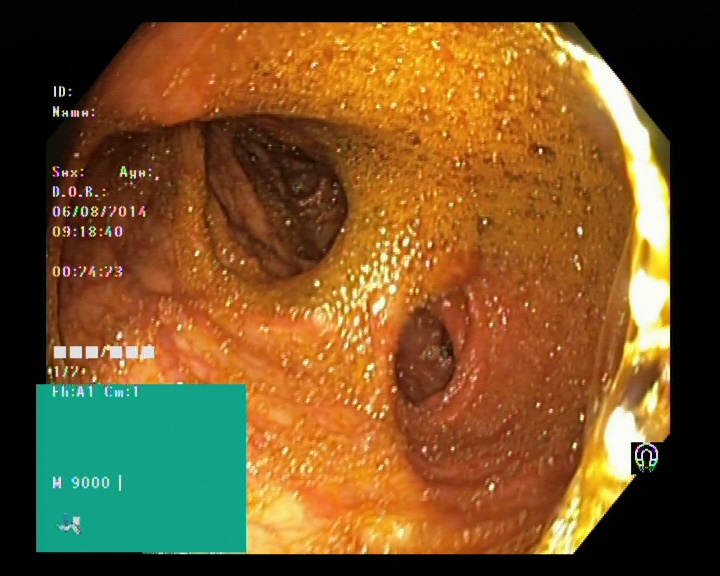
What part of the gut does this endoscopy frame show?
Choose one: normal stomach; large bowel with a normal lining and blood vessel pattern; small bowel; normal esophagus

large bowel with a normal lining and blood vessel pattern